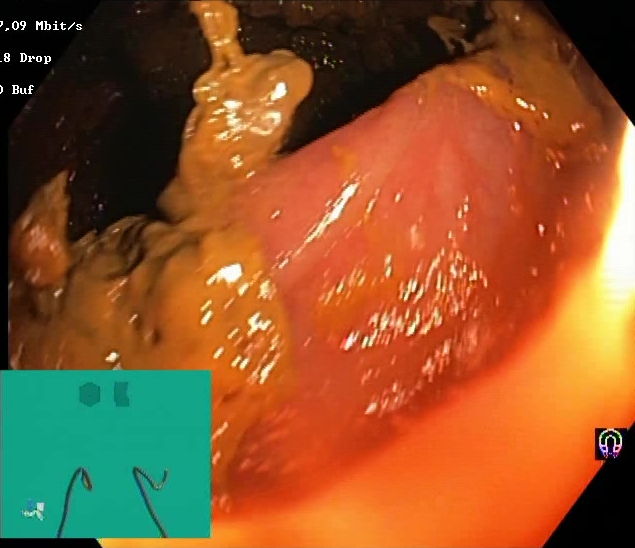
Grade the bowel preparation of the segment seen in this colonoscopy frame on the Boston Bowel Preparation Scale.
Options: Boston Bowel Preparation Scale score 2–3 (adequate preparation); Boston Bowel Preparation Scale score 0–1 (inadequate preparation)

Boston Bowel Preparation Scale score 0–1 (inadequate preparation)